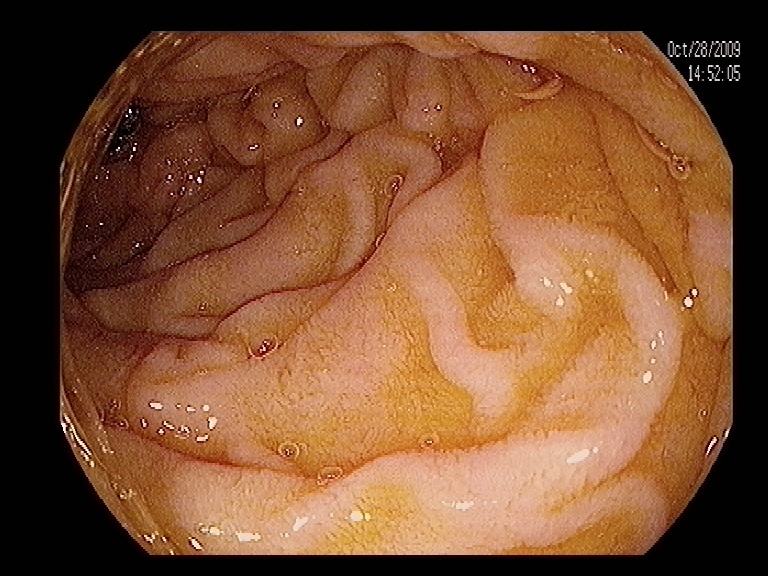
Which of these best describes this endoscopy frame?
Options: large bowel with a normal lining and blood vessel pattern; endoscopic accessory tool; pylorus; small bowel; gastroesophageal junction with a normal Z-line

small bowel